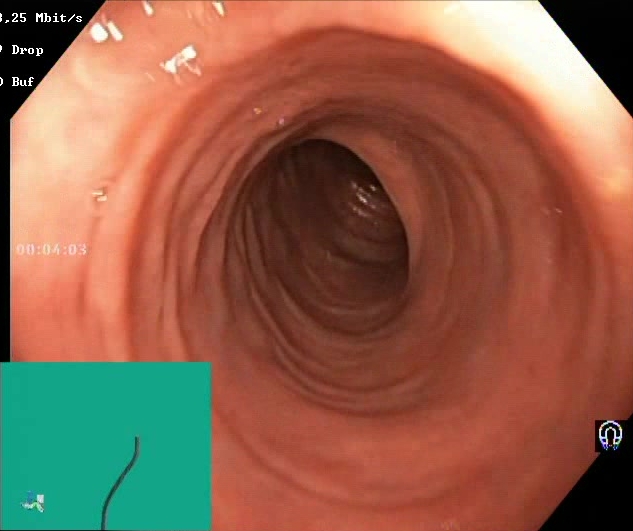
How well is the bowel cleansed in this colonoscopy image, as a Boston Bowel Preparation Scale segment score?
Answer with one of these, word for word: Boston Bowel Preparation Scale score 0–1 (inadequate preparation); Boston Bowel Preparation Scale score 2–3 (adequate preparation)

Boston Bowel Preparation Scale score 2–3 (adequate preparation)